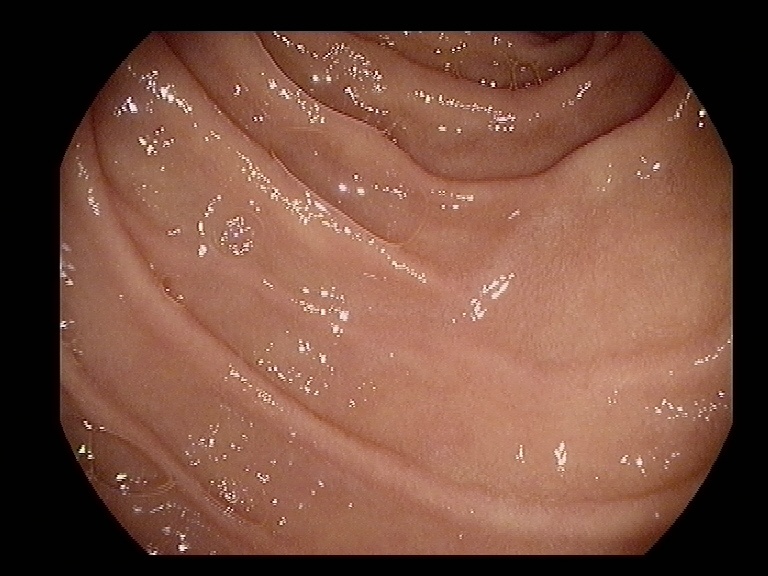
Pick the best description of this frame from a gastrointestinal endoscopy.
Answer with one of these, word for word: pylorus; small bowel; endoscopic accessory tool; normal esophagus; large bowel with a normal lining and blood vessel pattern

small bowel